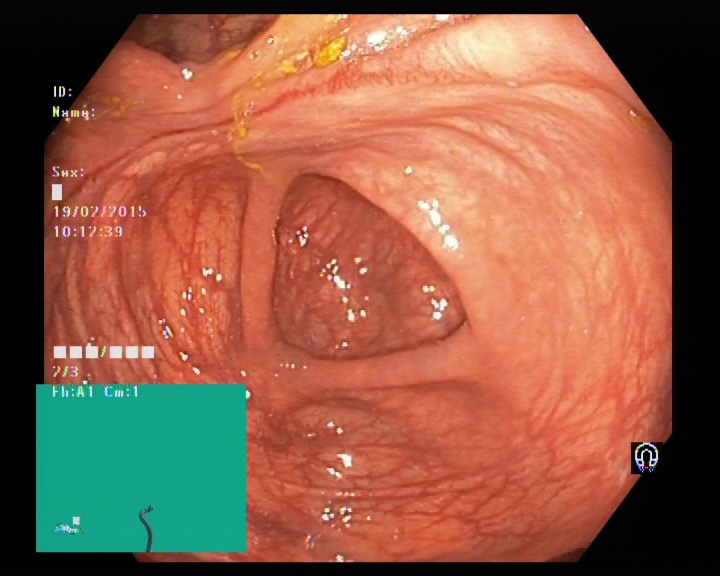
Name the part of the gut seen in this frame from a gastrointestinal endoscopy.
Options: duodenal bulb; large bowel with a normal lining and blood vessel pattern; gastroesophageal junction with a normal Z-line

large bowel with a normal lining and blood vessel pattern